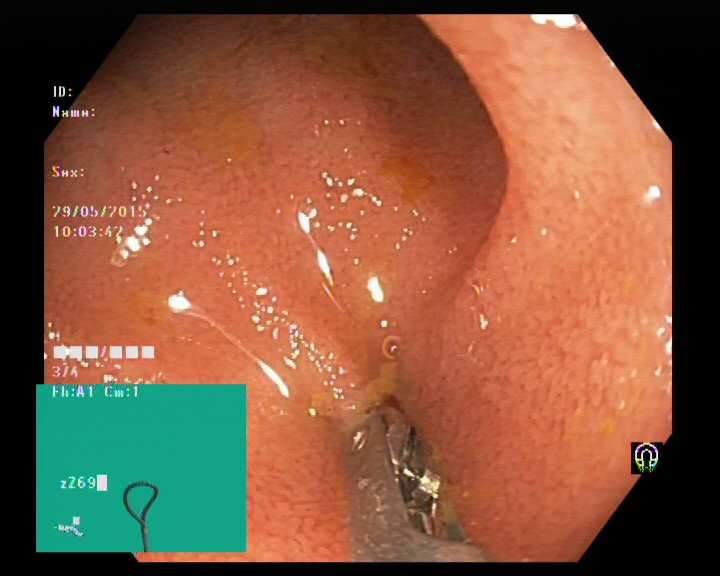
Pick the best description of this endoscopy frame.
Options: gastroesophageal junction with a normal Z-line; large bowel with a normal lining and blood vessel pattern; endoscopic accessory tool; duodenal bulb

endoscopic accessory tool